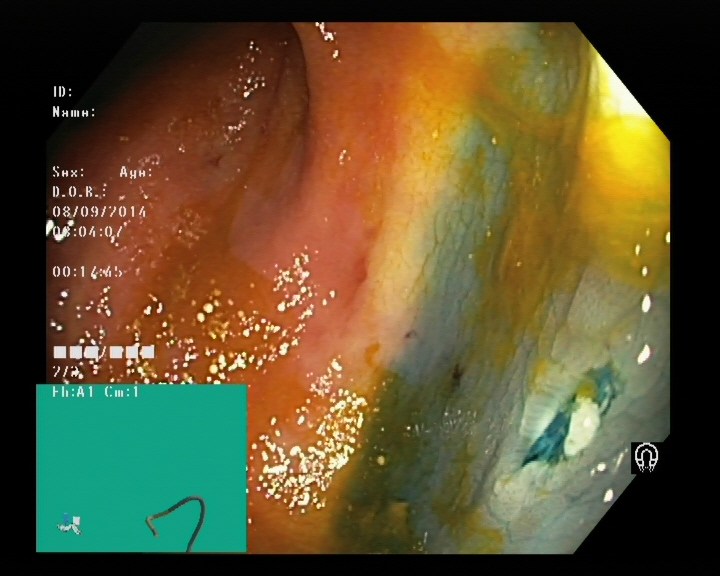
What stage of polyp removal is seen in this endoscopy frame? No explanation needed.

dyed resection margin (post-polypectomy)